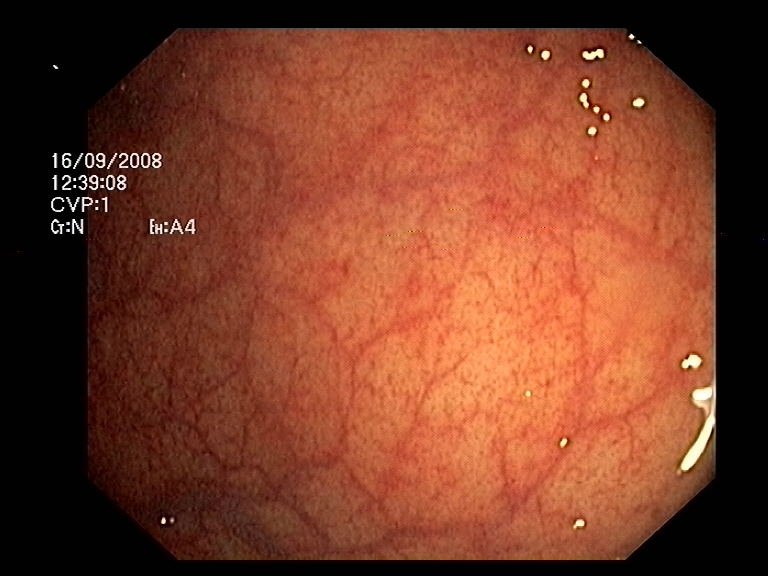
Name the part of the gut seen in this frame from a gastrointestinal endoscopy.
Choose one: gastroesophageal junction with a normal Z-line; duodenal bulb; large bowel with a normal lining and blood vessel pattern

large bowel with a normal lining and blood vessel pattern